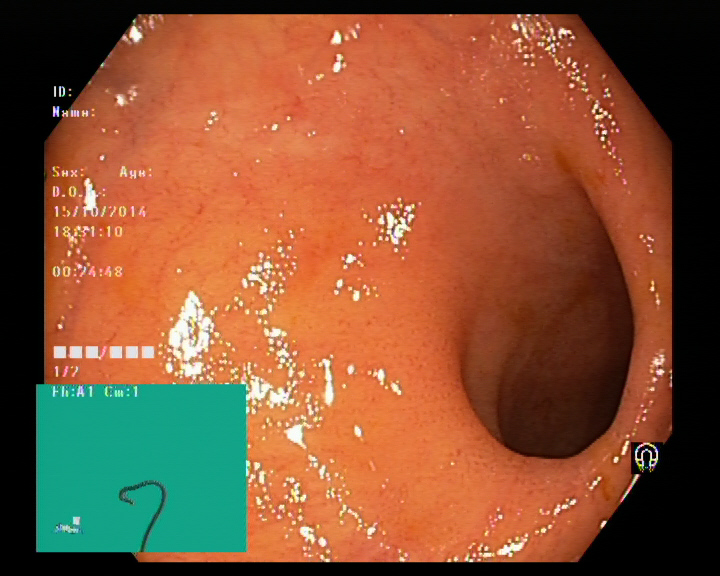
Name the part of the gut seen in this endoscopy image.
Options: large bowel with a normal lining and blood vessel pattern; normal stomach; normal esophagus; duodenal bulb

large bowel with a normal lining and blood vessel pattern